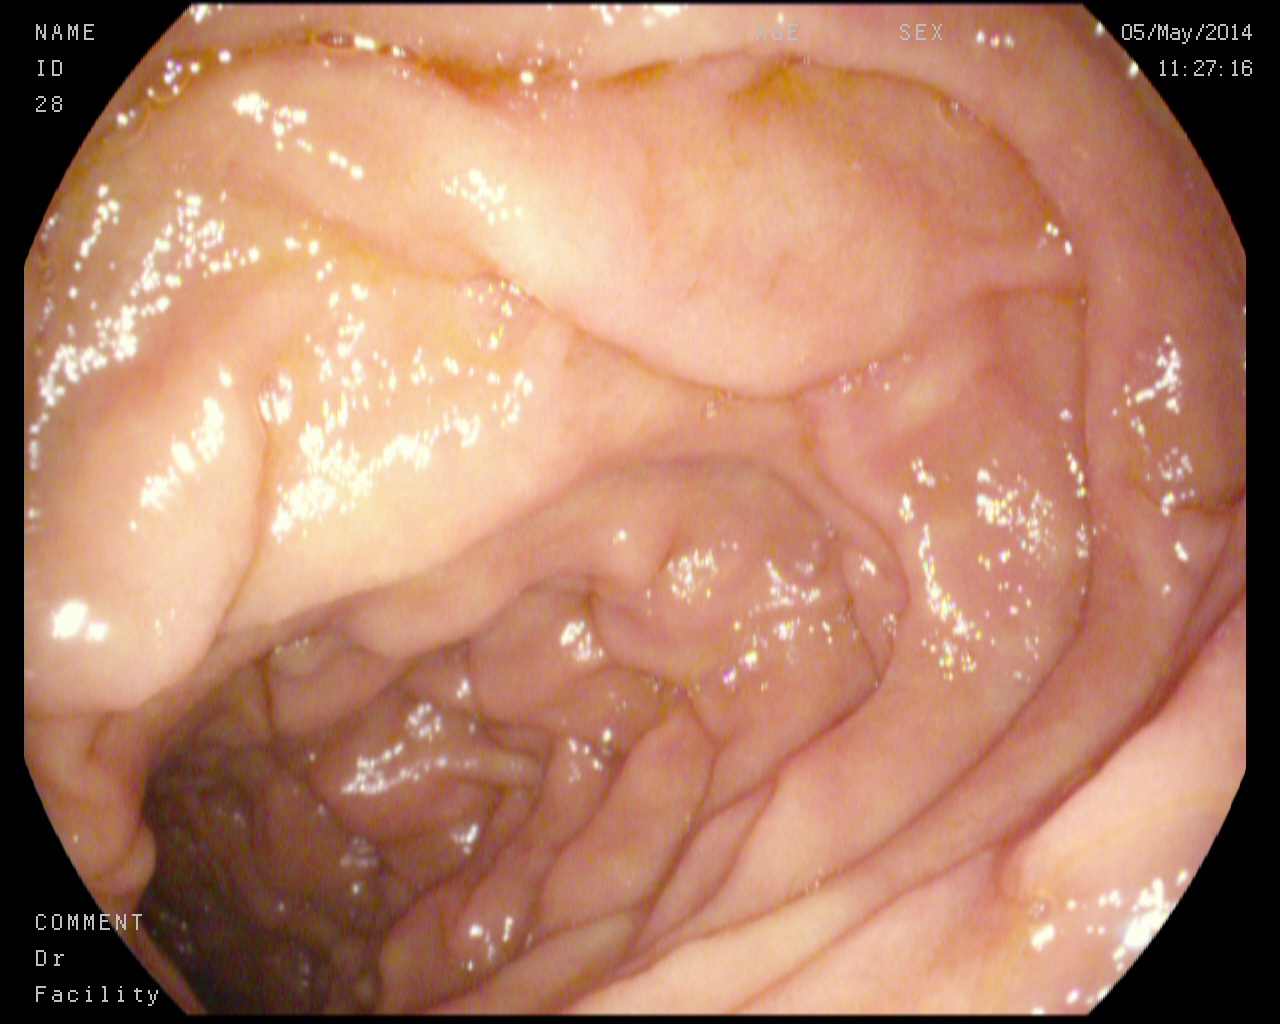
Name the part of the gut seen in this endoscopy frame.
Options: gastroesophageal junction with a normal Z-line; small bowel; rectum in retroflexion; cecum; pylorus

small bowel